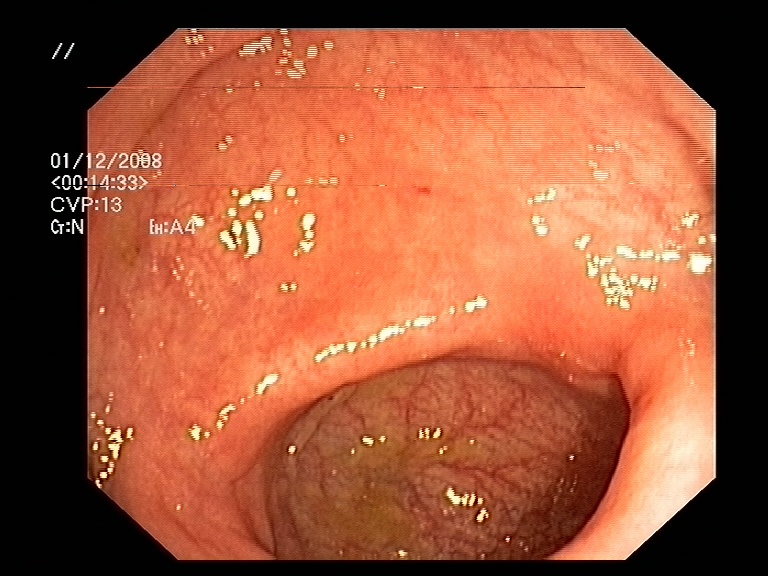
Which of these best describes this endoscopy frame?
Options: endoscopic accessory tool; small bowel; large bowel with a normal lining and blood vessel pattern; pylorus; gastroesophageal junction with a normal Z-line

large bowel with a normal lining and blood vessel pattern